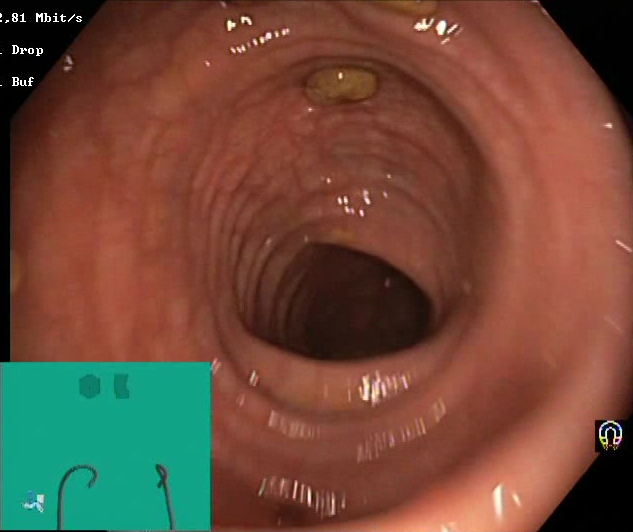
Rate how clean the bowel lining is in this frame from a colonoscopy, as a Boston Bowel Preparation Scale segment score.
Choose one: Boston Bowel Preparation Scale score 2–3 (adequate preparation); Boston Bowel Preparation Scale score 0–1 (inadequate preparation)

Boston Bowel Preparation Scale score 2–3 (adequate preparation)